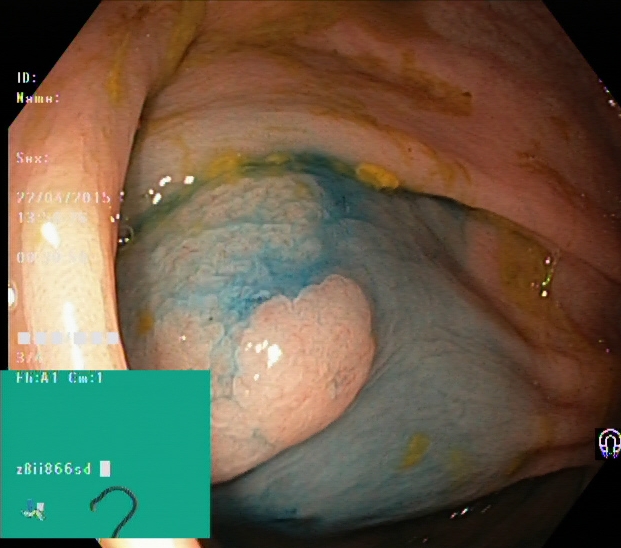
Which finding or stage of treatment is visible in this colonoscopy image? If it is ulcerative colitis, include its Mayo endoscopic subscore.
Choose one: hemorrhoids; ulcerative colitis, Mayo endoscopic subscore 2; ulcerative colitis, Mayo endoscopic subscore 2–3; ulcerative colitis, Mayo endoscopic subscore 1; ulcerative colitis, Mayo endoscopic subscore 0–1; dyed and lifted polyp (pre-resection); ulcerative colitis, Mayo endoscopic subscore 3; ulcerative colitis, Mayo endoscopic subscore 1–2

dyed and lifted polyp (pre-resection)